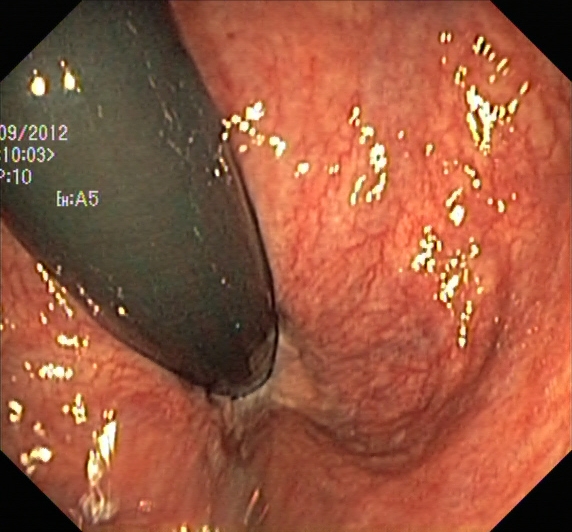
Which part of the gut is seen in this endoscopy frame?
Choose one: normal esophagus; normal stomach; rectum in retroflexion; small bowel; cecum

rectum in retroflexion